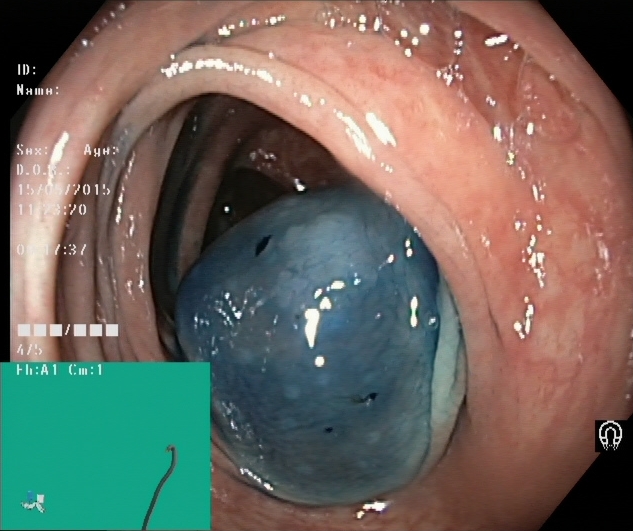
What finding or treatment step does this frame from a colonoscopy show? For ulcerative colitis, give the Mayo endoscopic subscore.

dyed and lifted polyp (pre-resection)